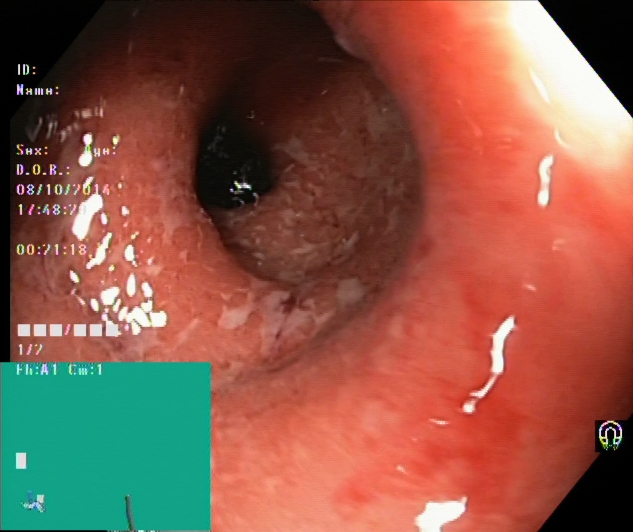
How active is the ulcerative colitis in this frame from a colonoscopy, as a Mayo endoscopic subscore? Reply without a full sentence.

ulcerative colitis, Mayo endoscopic subscore 2